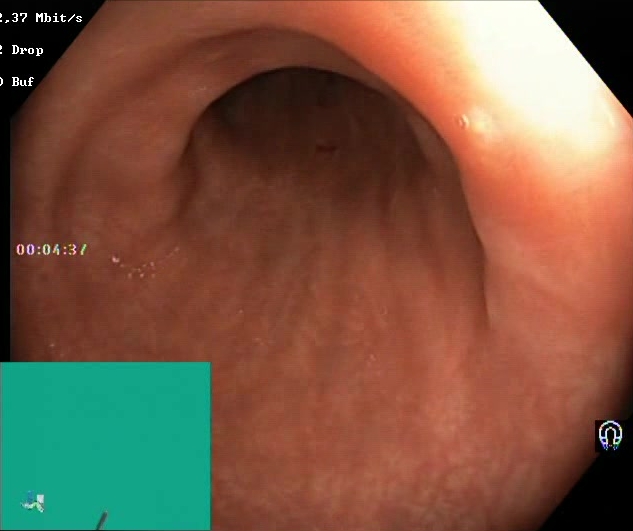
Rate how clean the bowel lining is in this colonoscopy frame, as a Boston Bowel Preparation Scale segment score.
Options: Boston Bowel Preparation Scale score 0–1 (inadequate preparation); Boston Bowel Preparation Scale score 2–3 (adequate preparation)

Boston Bowel Preparation Scale score 2–3 (adequate preparation)